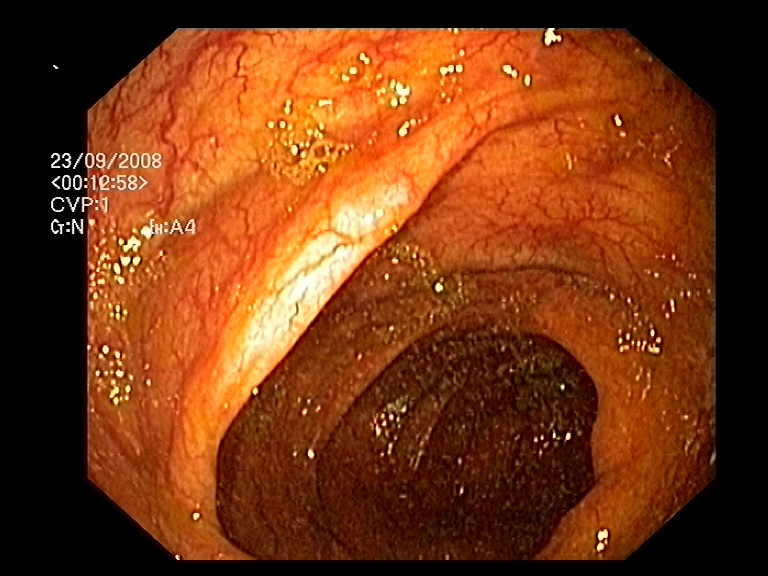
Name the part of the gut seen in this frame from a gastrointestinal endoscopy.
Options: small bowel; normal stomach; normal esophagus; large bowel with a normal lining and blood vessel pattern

large bowel with a normal lining and blood vessel pattern